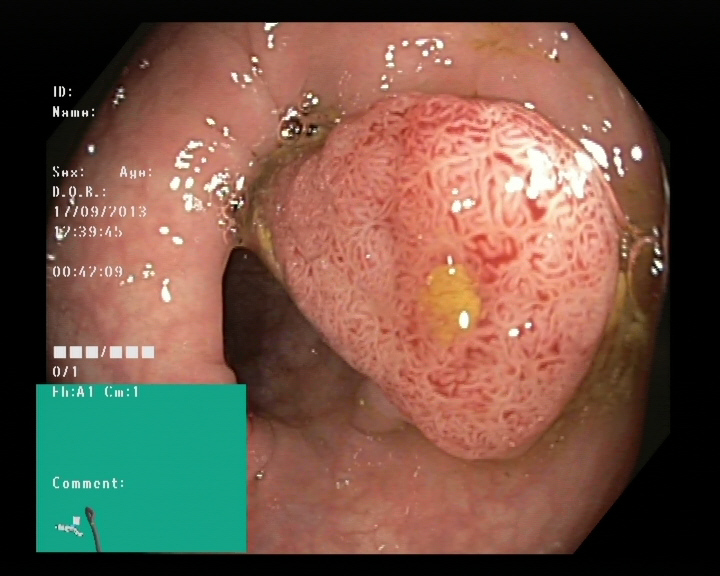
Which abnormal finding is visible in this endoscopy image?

colon polyp